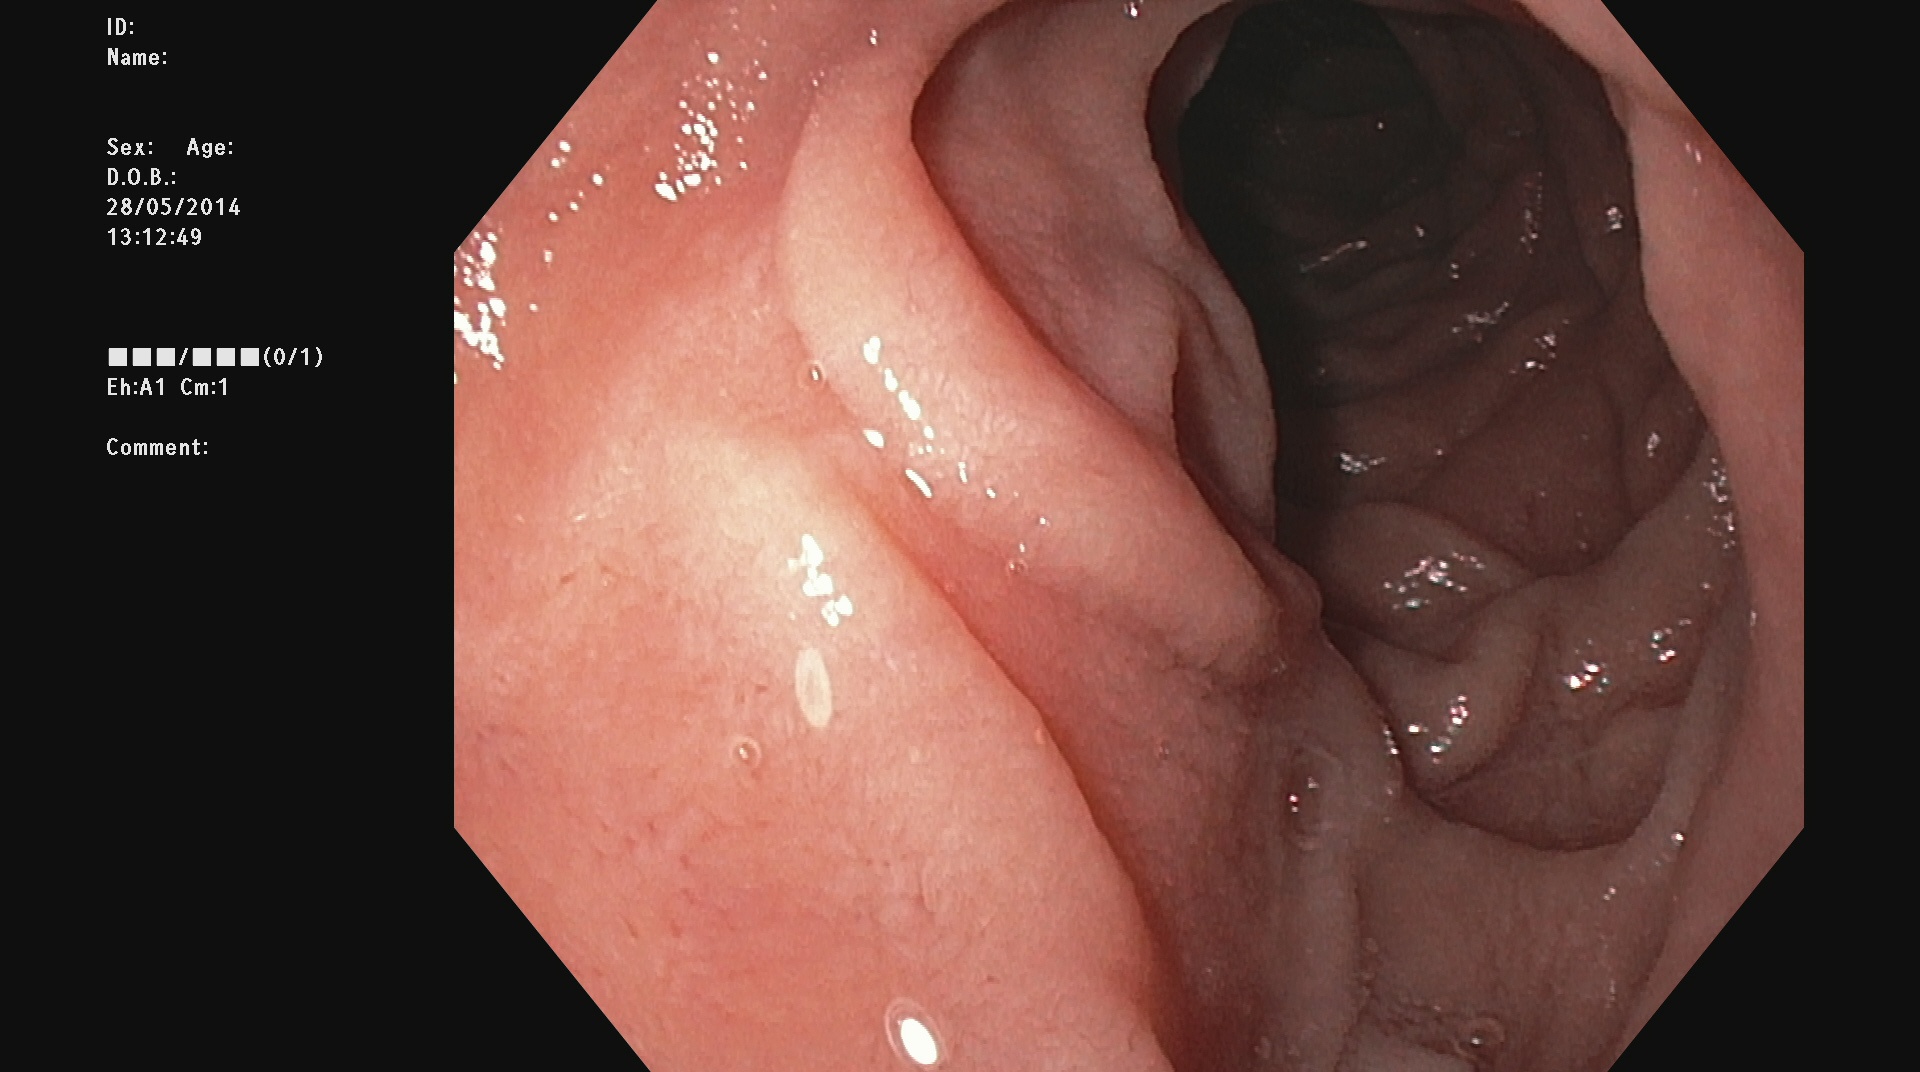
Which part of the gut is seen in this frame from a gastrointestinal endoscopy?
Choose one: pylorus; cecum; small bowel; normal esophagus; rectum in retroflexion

small bowel